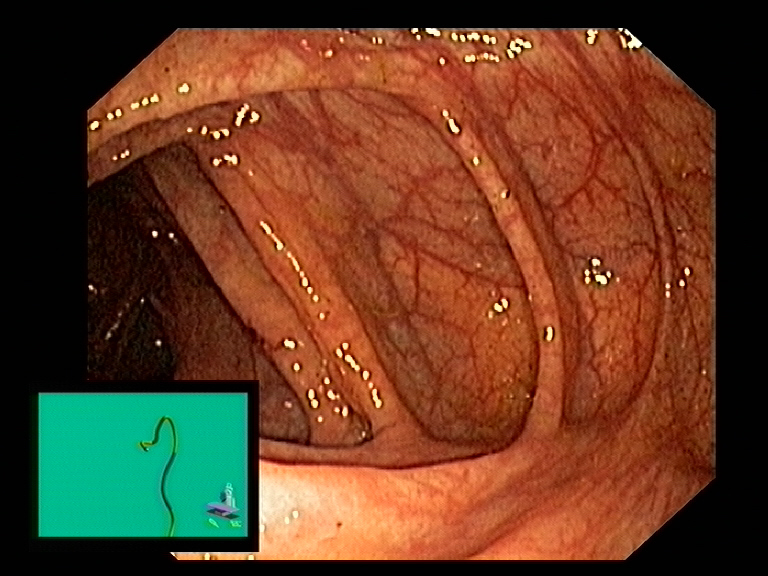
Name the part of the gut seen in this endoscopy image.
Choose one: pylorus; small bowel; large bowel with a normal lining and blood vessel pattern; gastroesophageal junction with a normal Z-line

large bowel with a normal lining and blood vessel pattern